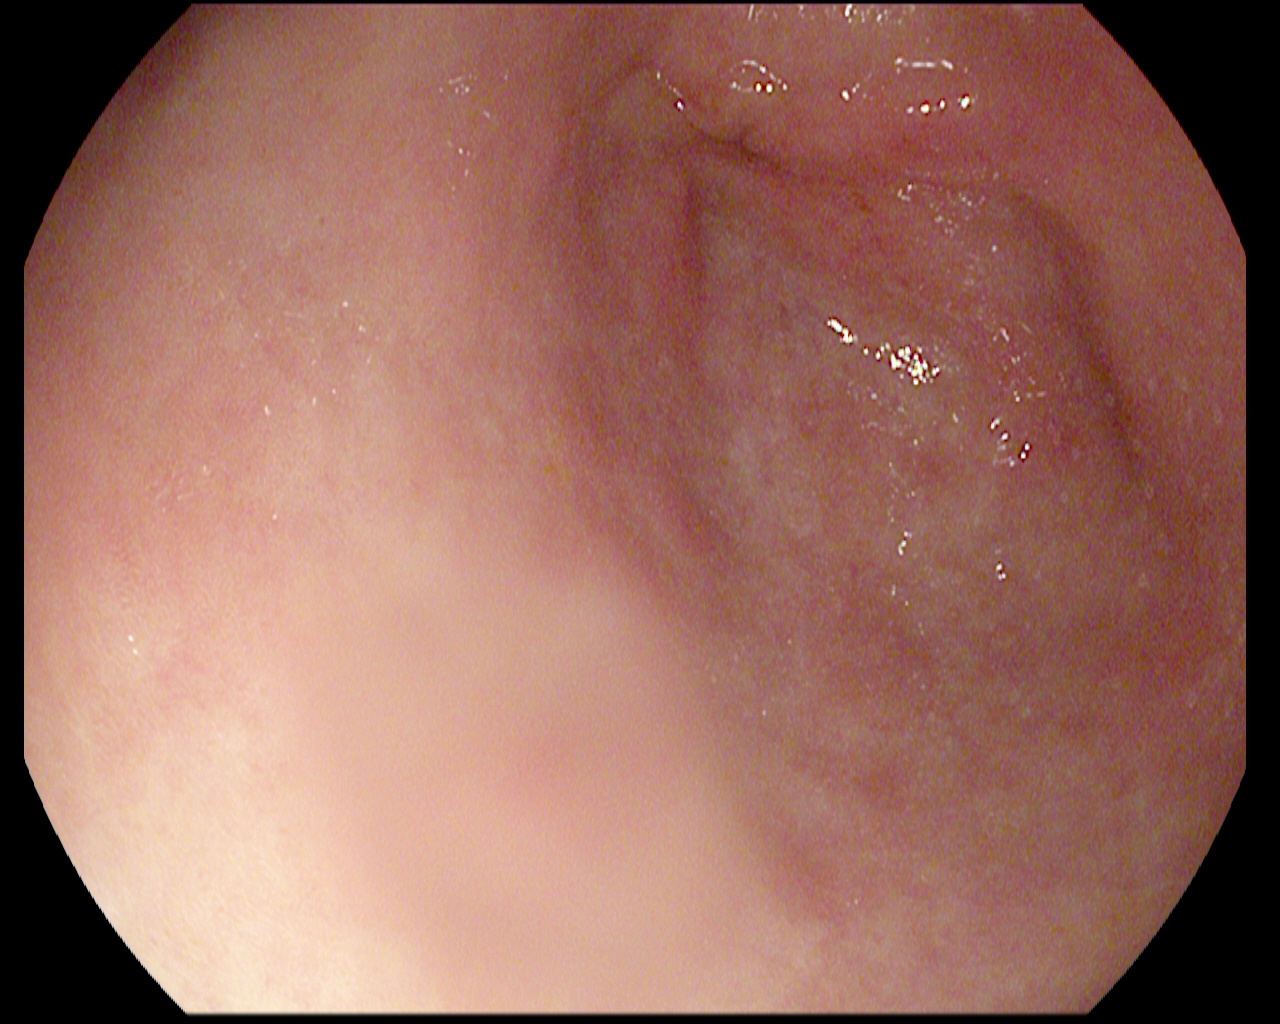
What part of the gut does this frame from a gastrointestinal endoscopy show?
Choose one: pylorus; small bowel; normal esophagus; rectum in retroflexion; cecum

pylorus